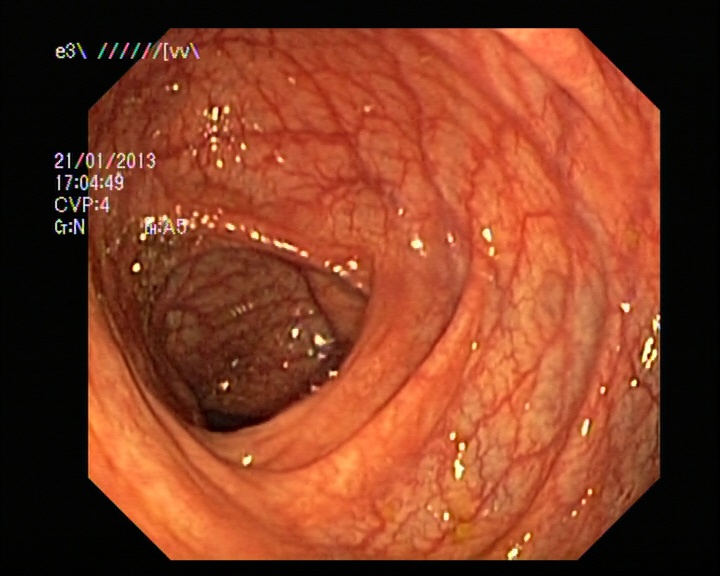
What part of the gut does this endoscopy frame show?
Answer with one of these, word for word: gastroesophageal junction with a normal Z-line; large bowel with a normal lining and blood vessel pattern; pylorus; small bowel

large bowel with a normal lining and blood vessel pattern